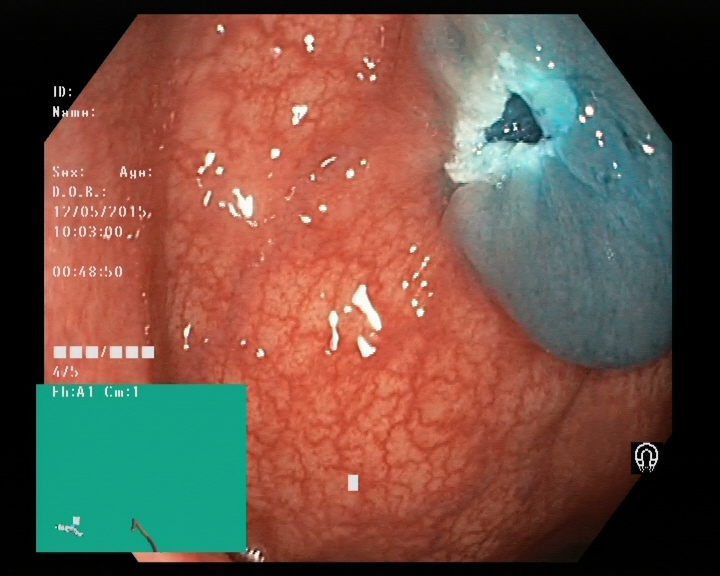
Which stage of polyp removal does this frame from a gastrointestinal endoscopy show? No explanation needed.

dyed resection margin (post-polypectomy)